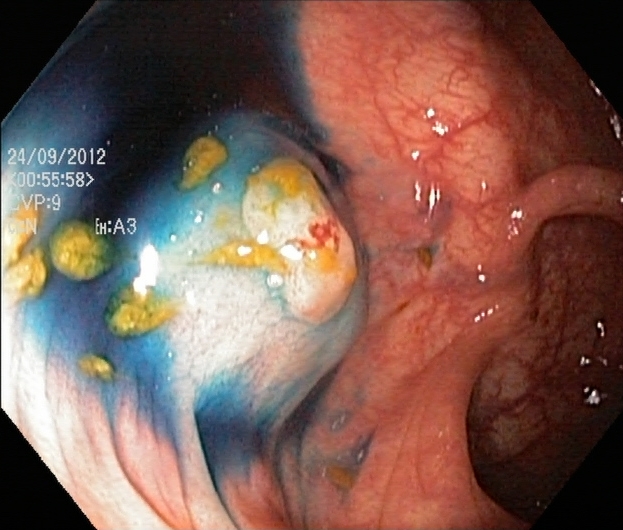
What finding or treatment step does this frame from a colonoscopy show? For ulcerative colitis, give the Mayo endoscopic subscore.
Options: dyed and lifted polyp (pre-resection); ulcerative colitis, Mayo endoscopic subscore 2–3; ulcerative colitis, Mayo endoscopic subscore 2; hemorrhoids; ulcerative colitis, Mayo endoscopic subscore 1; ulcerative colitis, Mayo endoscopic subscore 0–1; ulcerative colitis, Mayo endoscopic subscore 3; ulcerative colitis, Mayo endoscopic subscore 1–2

dyed and lifted polyp (pre-resection)